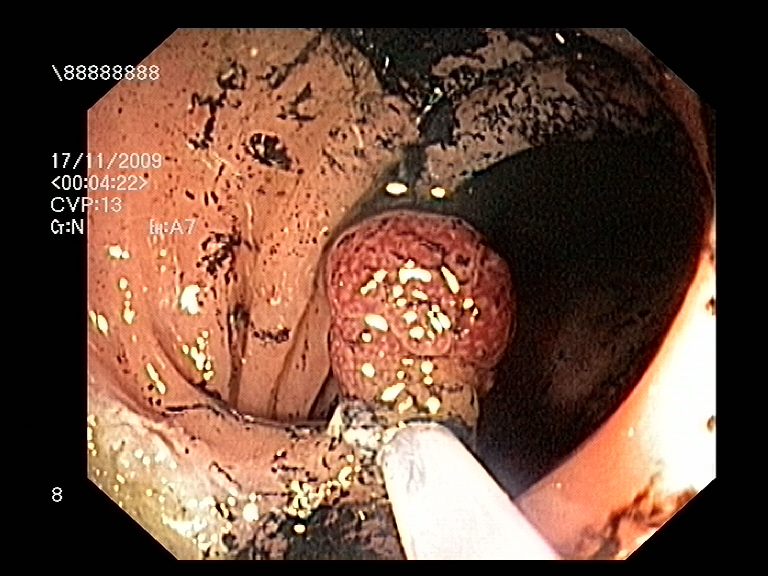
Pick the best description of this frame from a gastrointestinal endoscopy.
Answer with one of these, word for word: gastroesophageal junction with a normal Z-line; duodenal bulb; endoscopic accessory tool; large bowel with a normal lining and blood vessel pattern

endoscopic accessory tool